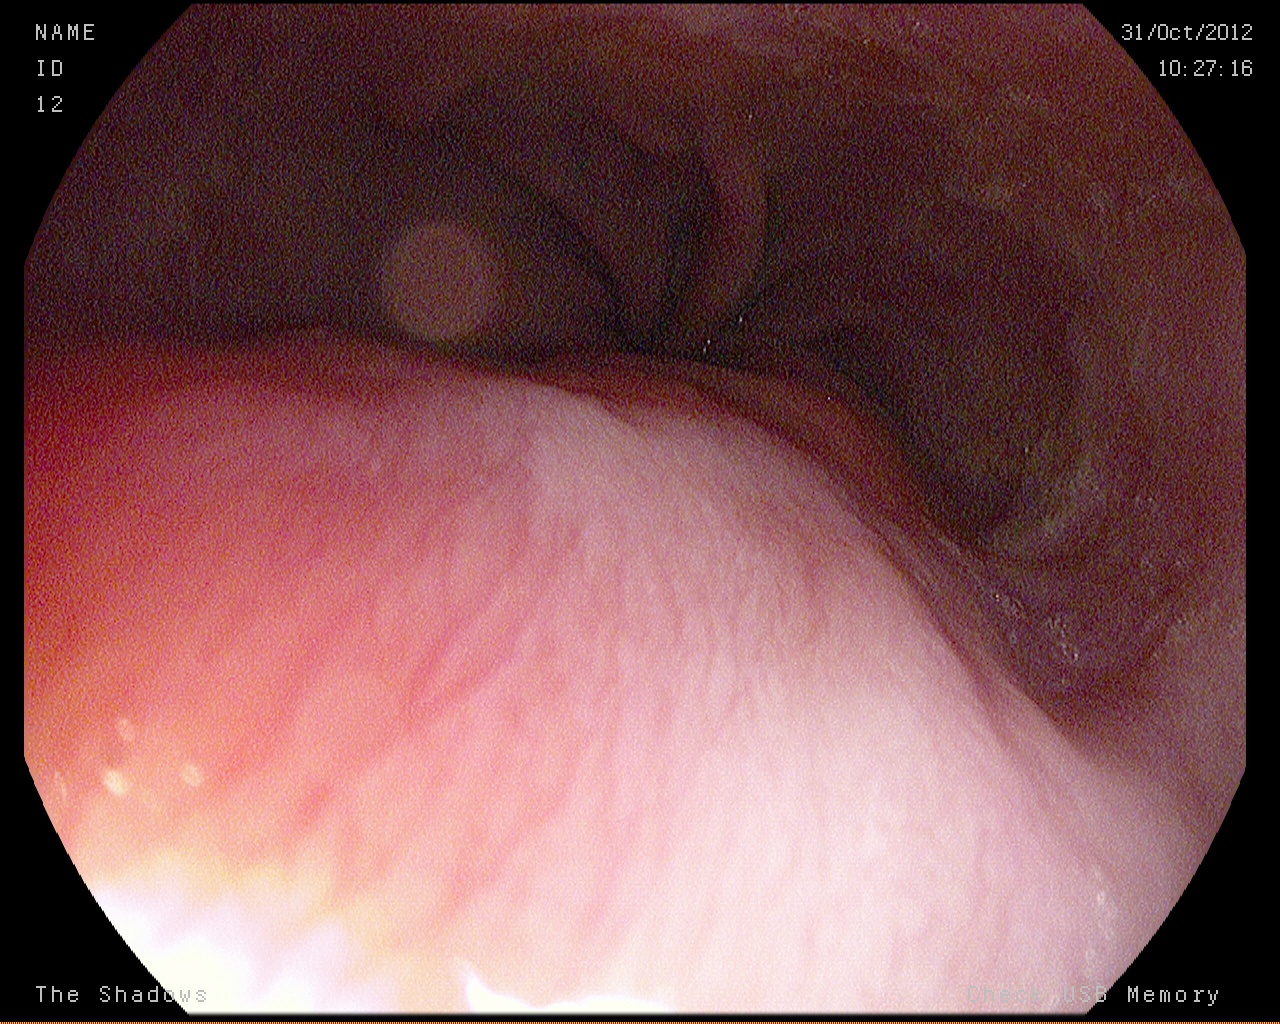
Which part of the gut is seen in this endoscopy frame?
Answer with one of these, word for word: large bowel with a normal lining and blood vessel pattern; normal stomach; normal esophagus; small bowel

normal stomach